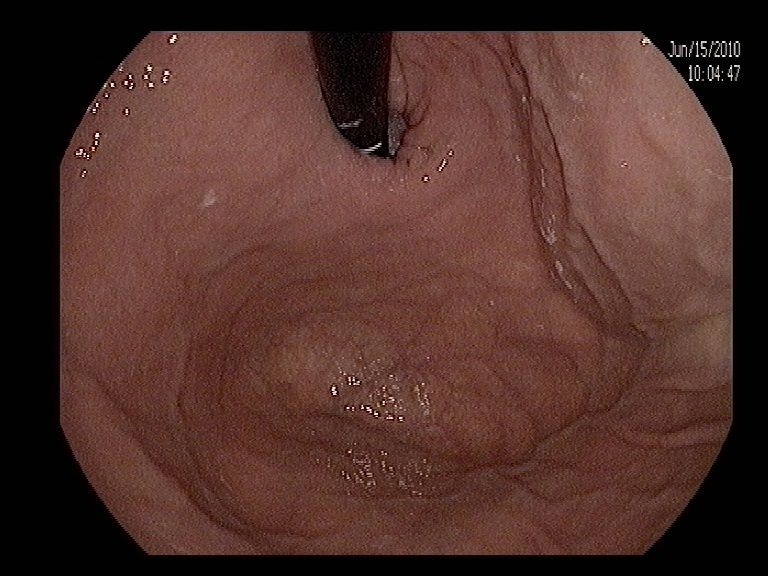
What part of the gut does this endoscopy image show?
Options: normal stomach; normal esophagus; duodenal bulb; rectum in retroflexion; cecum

normal stomach